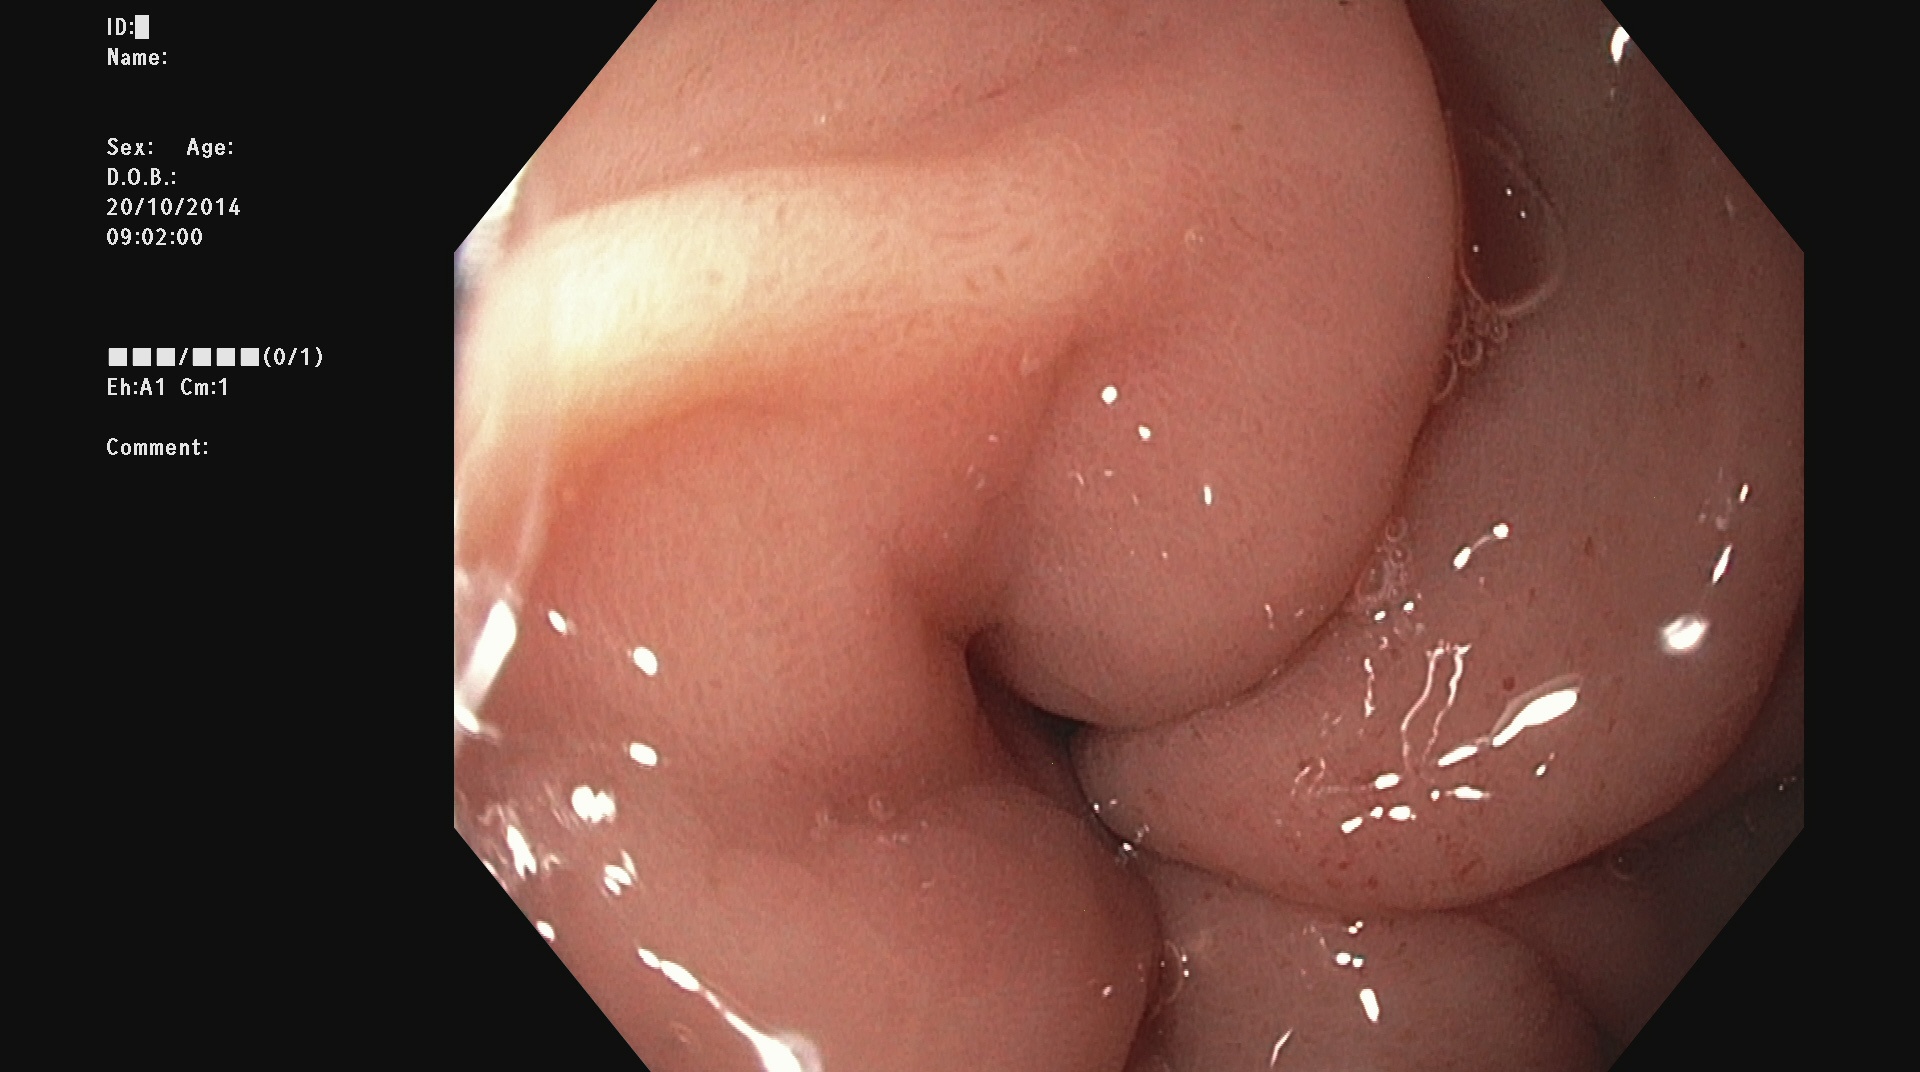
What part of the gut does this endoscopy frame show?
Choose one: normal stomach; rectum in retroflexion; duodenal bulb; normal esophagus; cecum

normal stomach